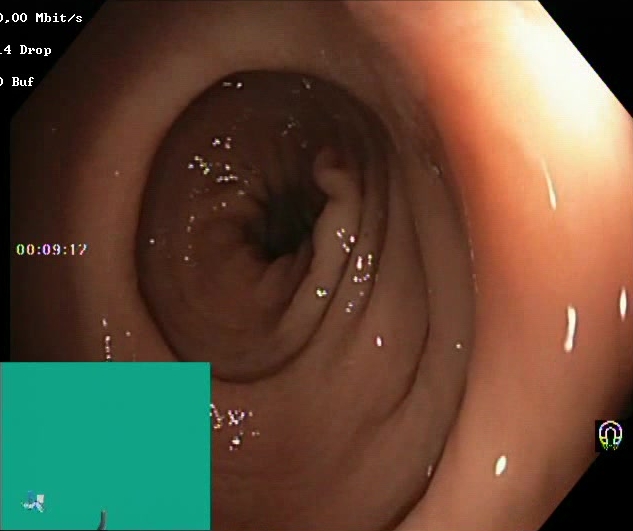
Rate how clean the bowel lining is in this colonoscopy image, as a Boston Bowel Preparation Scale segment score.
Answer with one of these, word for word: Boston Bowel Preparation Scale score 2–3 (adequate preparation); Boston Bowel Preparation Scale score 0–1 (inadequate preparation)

Boston Bowel Preparation Scale score 2–3 (adequate preparation)